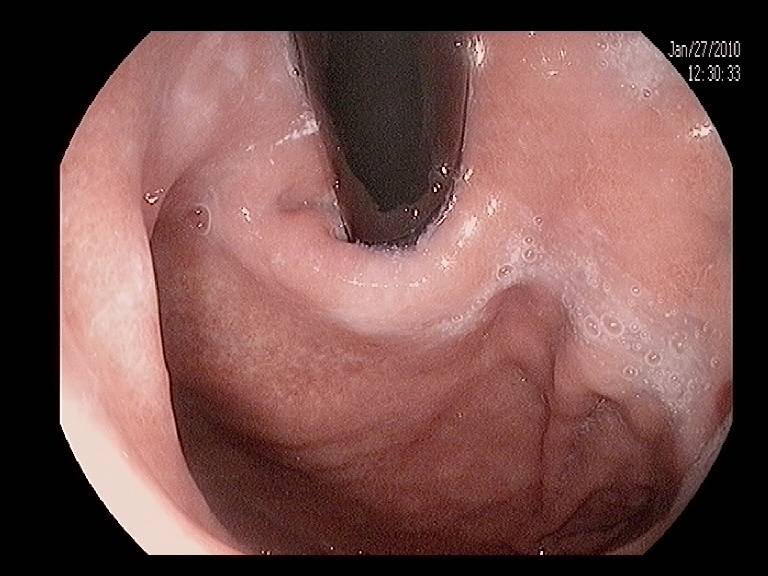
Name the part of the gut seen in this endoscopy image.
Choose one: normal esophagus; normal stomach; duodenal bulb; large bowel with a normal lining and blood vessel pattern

normal stomach